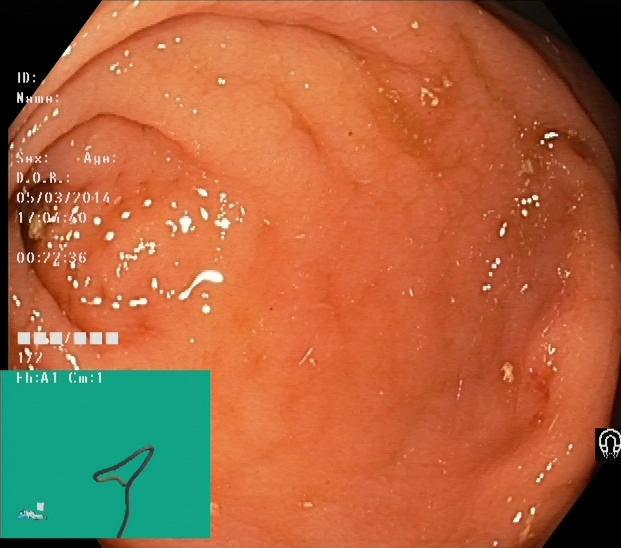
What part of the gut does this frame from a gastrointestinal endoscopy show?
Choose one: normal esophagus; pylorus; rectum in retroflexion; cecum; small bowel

cecum